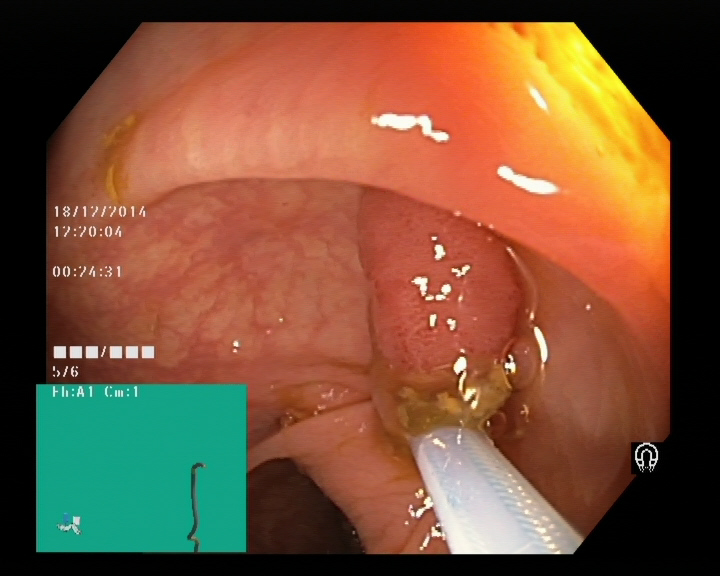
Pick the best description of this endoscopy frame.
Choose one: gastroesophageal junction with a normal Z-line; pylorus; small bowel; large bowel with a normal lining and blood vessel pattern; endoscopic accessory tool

endoscopic accessory tool